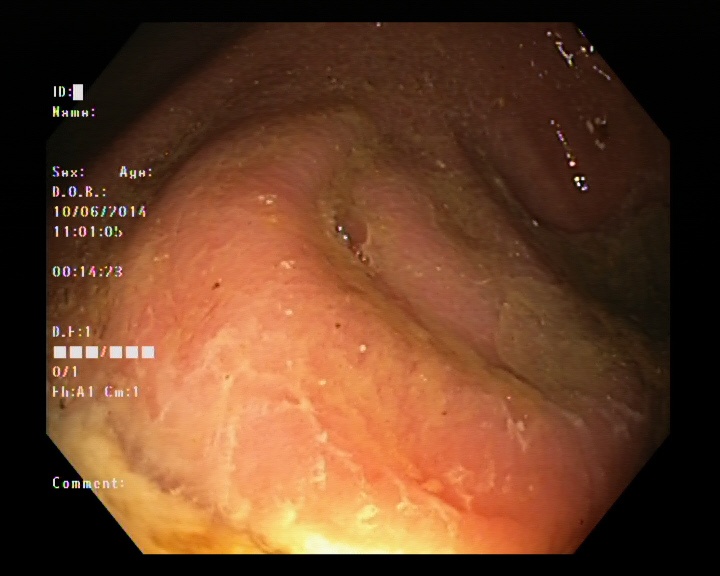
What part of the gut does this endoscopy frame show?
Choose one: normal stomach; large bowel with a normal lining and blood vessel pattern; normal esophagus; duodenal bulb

large bowel with a normal lining and blood vessel pattern